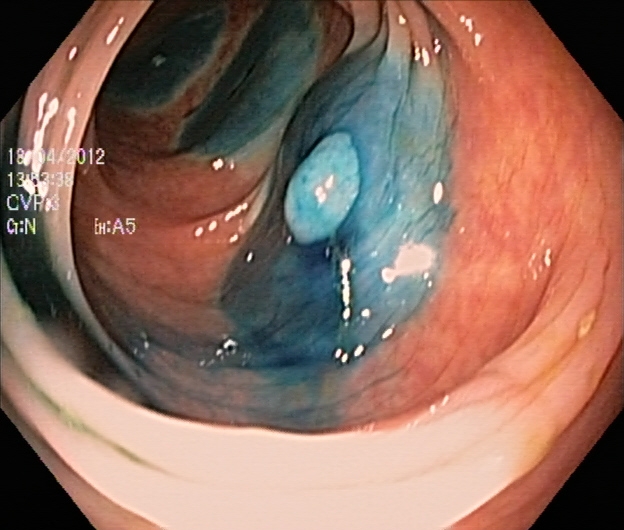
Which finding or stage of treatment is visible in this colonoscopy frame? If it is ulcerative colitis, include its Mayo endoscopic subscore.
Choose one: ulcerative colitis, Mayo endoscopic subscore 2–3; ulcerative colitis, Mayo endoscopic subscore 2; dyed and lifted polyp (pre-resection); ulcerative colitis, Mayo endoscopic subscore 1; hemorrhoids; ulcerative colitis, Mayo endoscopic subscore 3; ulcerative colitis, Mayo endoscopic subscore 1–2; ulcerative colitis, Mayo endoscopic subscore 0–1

dyed and lifted polyp (pre-resection)